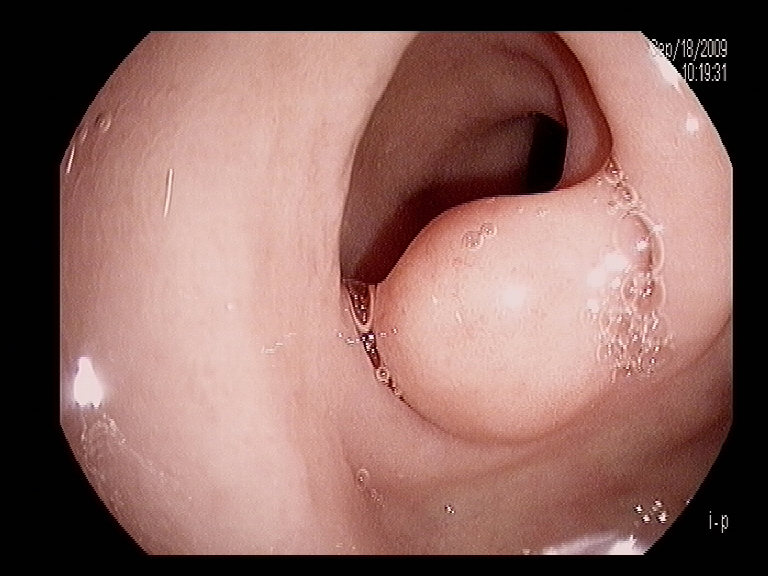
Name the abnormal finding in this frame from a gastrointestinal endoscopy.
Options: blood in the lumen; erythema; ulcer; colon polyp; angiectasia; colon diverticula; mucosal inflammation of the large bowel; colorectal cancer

colon polyp